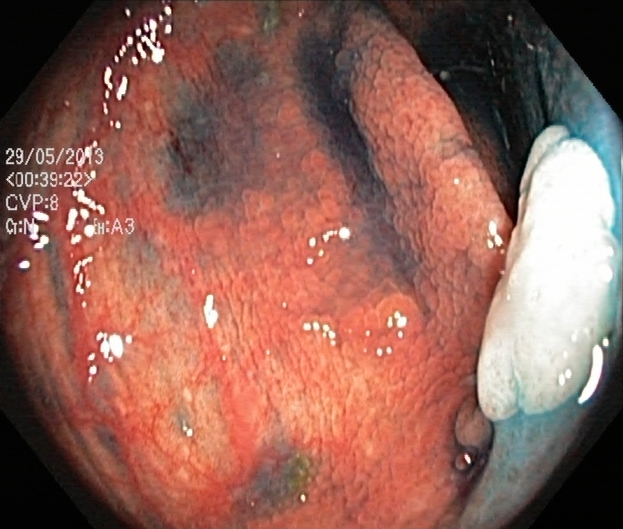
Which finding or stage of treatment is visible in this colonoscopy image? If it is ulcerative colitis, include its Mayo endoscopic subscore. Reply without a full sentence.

dyed and lifted polyp (pre-resection)